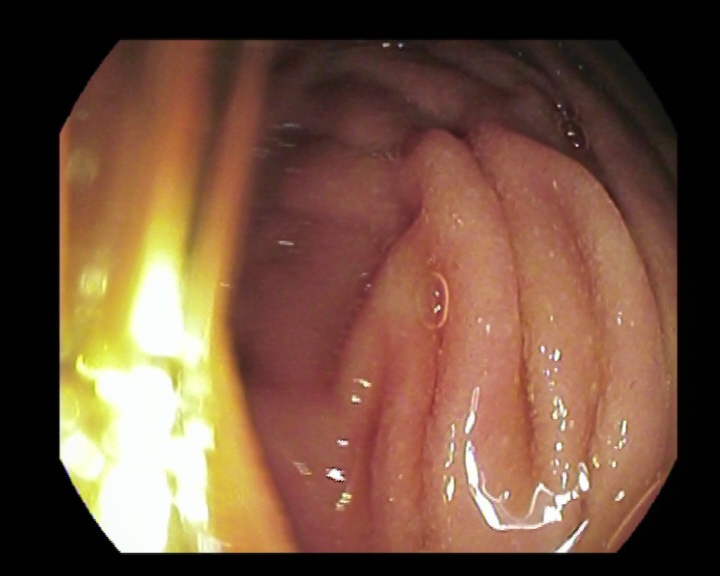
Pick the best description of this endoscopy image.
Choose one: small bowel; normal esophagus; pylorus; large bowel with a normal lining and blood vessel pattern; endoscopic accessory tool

small bowel